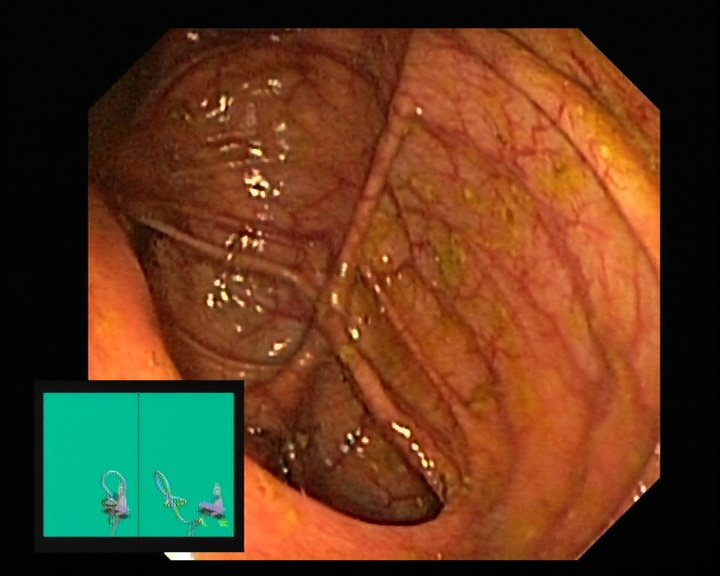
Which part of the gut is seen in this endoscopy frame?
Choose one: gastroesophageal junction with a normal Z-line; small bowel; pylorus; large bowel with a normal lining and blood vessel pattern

large bowel with a normal lining and blood vessel pattern